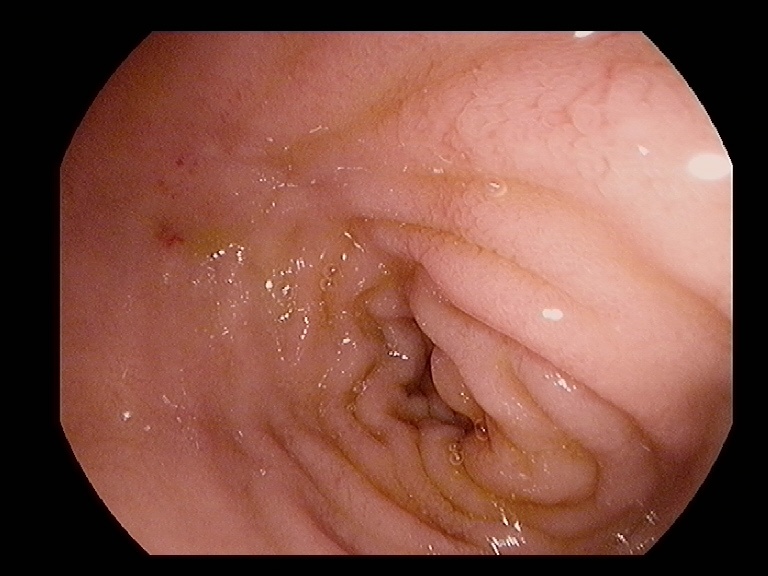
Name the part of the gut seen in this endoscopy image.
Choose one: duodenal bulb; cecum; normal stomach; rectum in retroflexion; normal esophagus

duodenal bulb